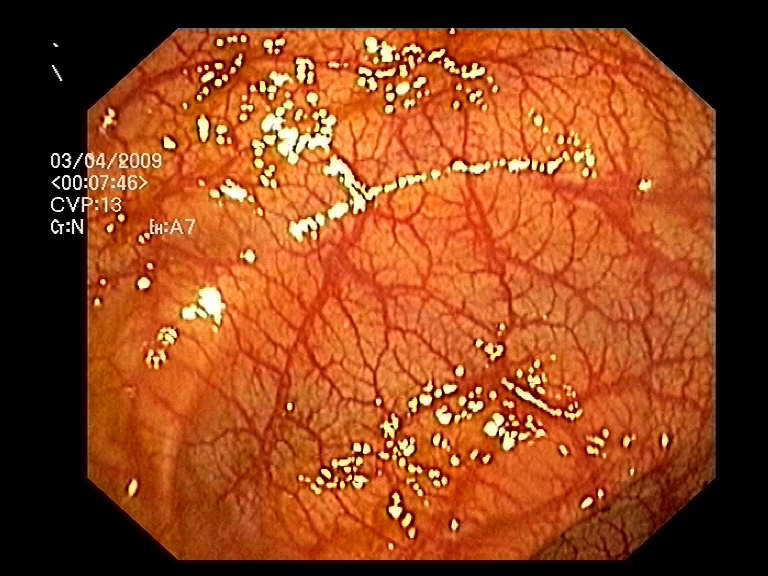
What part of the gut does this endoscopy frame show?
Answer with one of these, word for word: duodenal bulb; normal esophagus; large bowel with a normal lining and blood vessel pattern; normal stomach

large bowel with a normal lining and blood vessel pattern